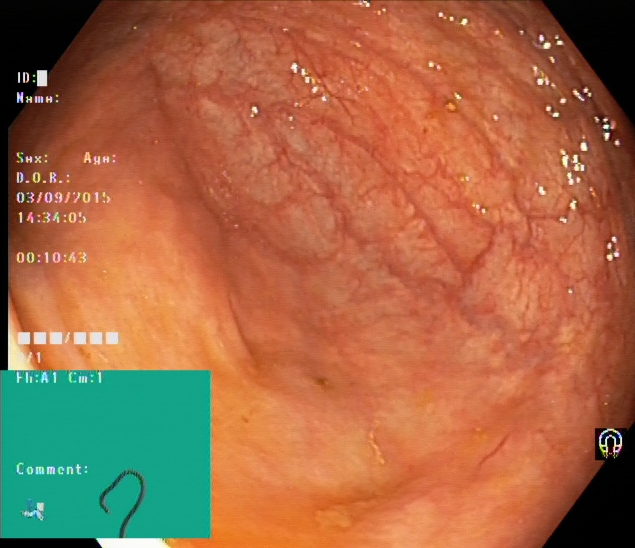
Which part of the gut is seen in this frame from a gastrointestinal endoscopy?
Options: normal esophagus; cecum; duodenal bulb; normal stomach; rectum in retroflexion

cecum